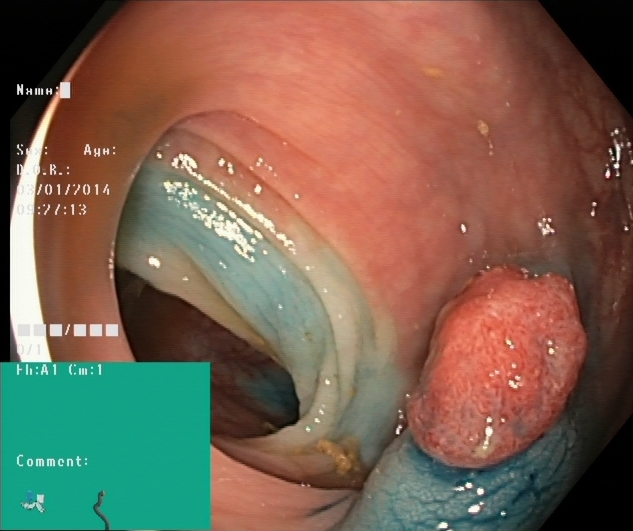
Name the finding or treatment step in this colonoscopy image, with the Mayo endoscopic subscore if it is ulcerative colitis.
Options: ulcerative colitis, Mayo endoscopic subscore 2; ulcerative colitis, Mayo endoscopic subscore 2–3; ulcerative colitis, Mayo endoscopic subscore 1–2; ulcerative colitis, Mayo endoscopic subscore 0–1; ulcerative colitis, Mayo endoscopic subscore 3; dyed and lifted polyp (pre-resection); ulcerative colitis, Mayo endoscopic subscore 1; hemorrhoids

dyed and lifted polyp (pre-resection)